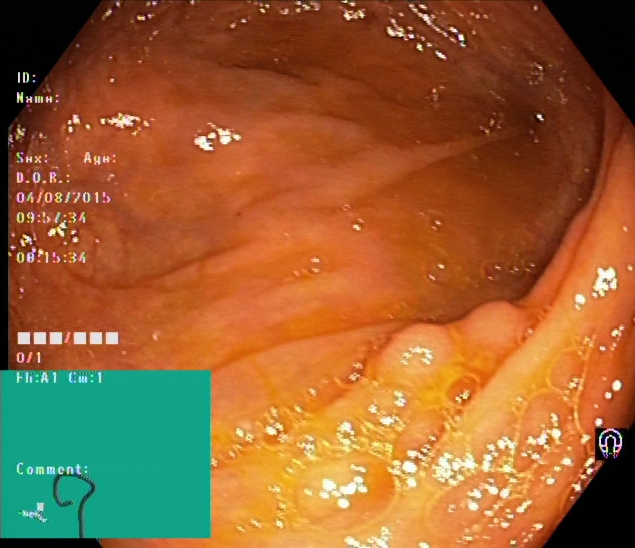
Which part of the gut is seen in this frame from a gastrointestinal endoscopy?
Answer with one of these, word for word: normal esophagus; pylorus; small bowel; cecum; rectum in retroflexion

cecum